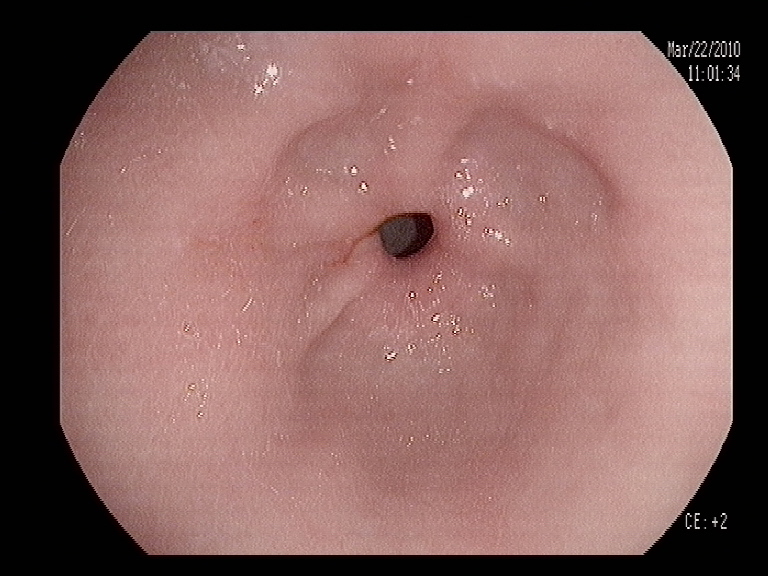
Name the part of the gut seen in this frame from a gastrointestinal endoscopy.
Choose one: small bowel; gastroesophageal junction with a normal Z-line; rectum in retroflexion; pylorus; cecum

pylorus